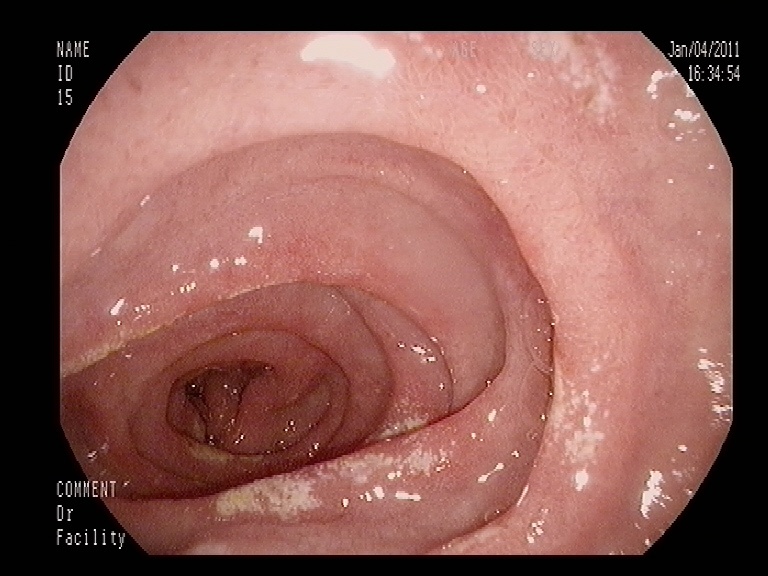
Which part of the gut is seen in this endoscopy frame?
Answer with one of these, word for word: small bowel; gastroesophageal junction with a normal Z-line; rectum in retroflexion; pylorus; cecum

small bowel